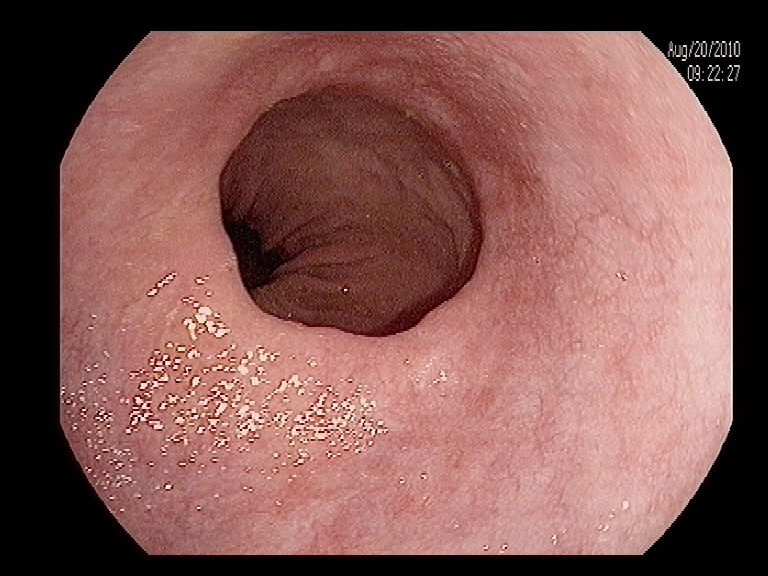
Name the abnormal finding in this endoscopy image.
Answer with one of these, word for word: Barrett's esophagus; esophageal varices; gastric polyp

Barrett's esophagus